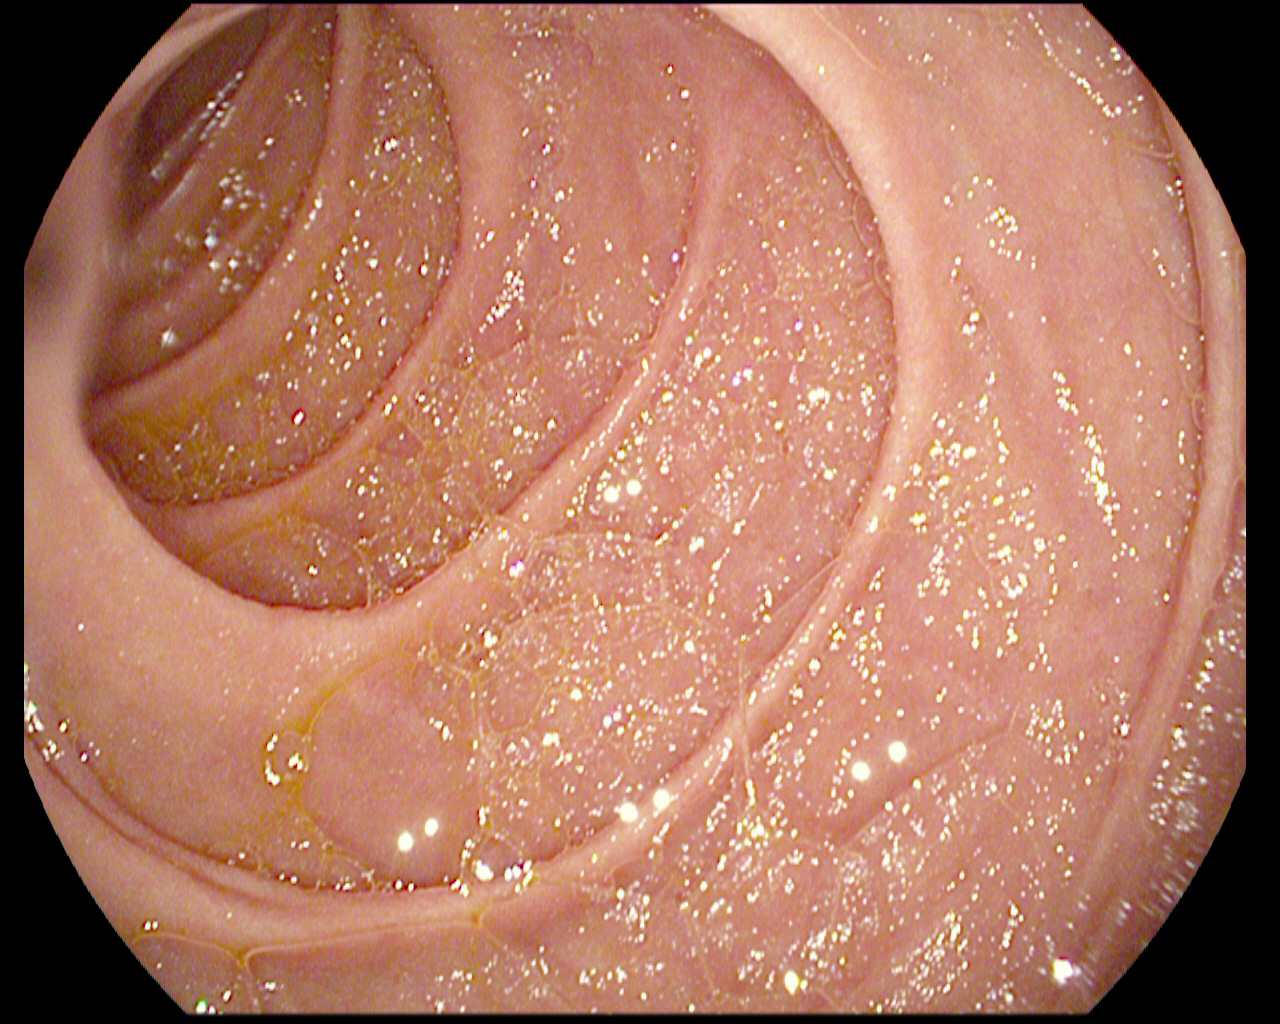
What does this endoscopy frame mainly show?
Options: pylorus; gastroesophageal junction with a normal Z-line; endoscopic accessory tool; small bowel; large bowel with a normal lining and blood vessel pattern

small bowel